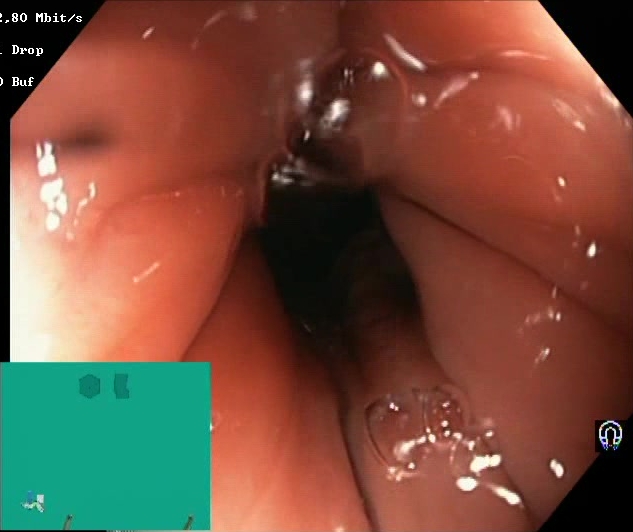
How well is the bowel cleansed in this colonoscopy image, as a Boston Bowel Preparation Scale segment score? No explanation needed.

Boston Bowel Preparation Scale score 2–3 (adequate preparation)